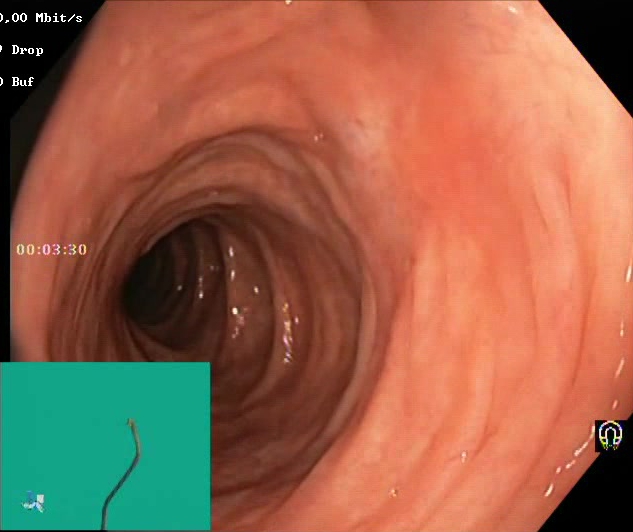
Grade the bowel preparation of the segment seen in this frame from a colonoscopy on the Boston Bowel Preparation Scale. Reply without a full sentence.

Boston Bowel Preparation Scale score 2–3 (adequate preparation)